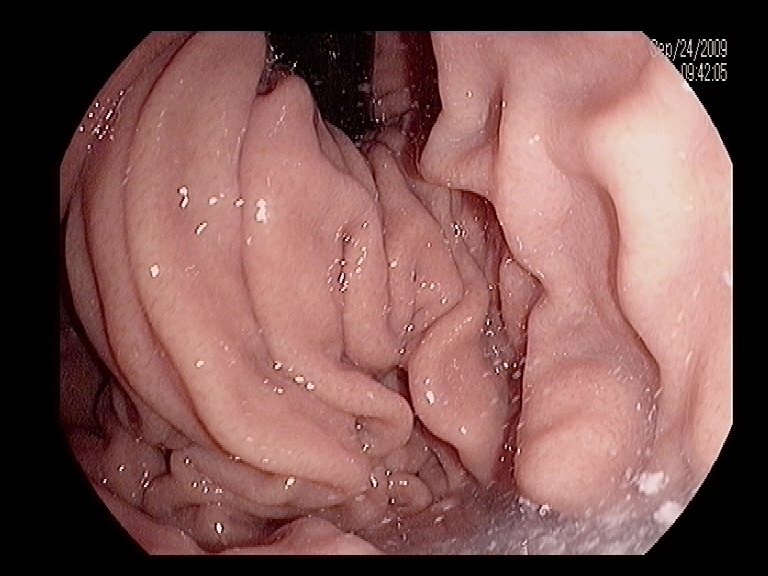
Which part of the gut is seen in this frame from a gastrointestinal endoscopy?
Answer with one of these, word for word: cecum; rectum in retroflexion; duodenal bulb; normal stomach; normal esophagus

normal stomach